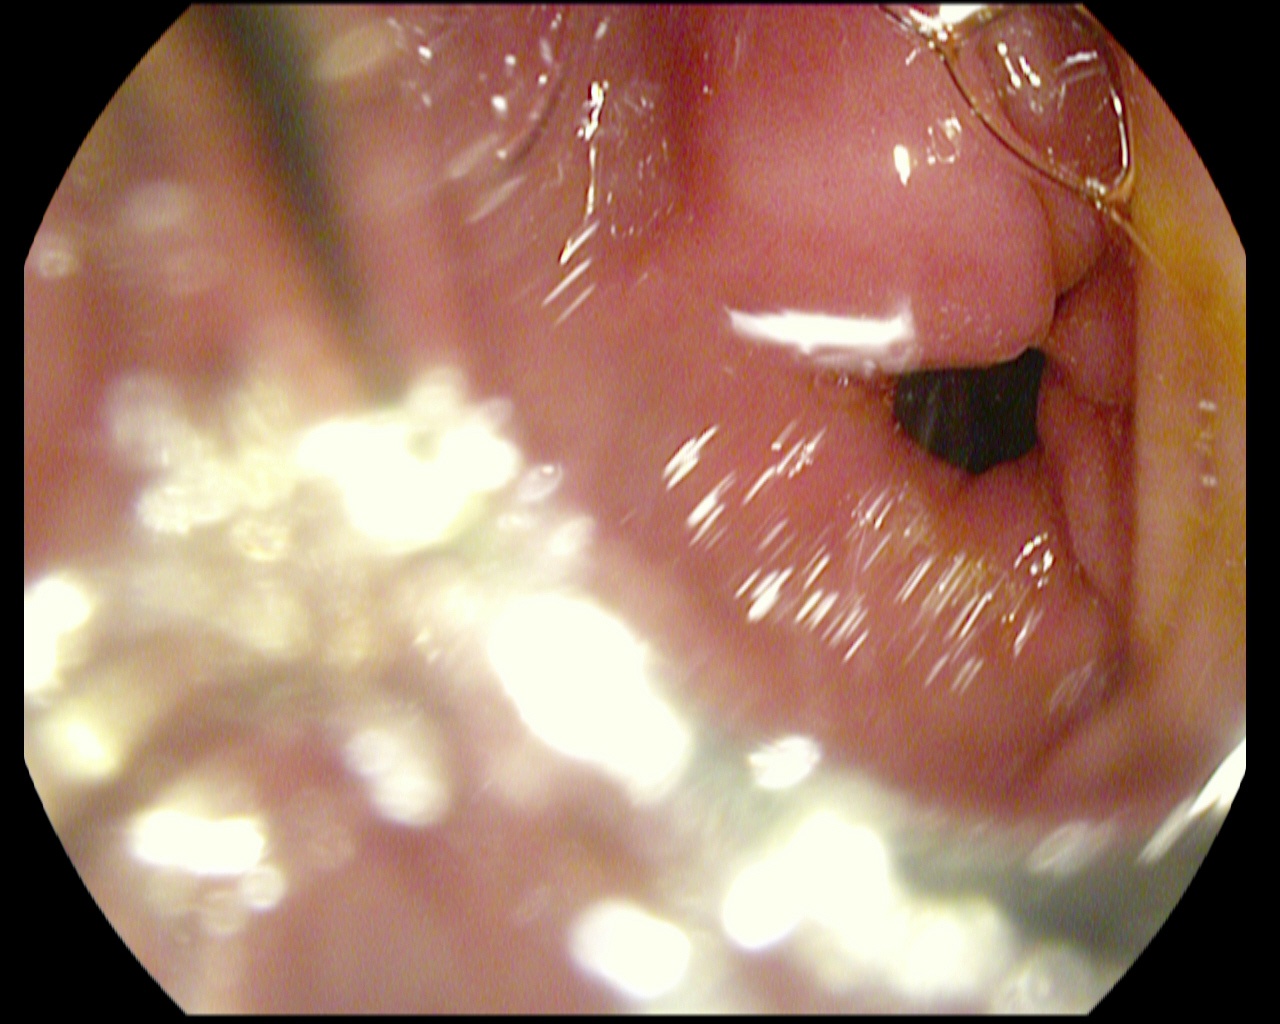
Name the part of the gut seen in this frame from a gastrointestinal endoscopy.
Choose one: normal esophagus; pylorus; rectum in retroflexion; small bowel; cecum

pylorus